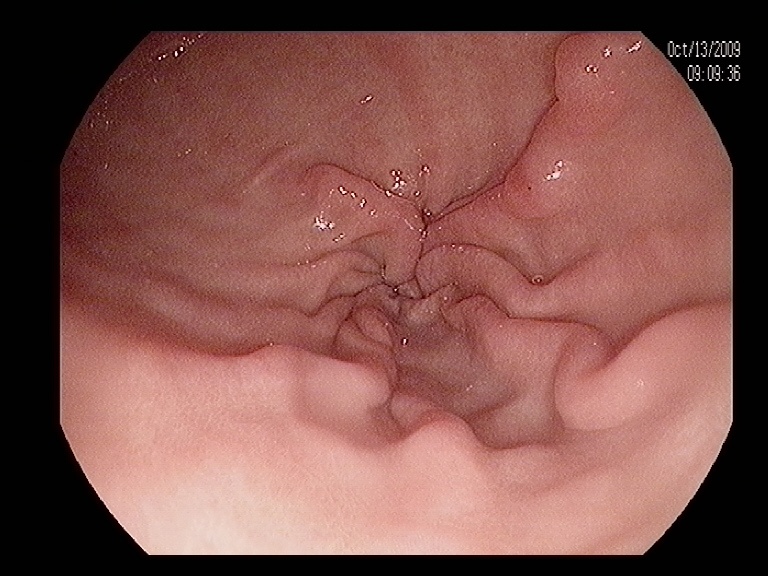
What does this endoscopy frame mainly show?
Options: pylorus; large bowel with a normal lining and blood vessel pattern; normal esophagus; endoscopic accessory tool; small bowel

pylorus